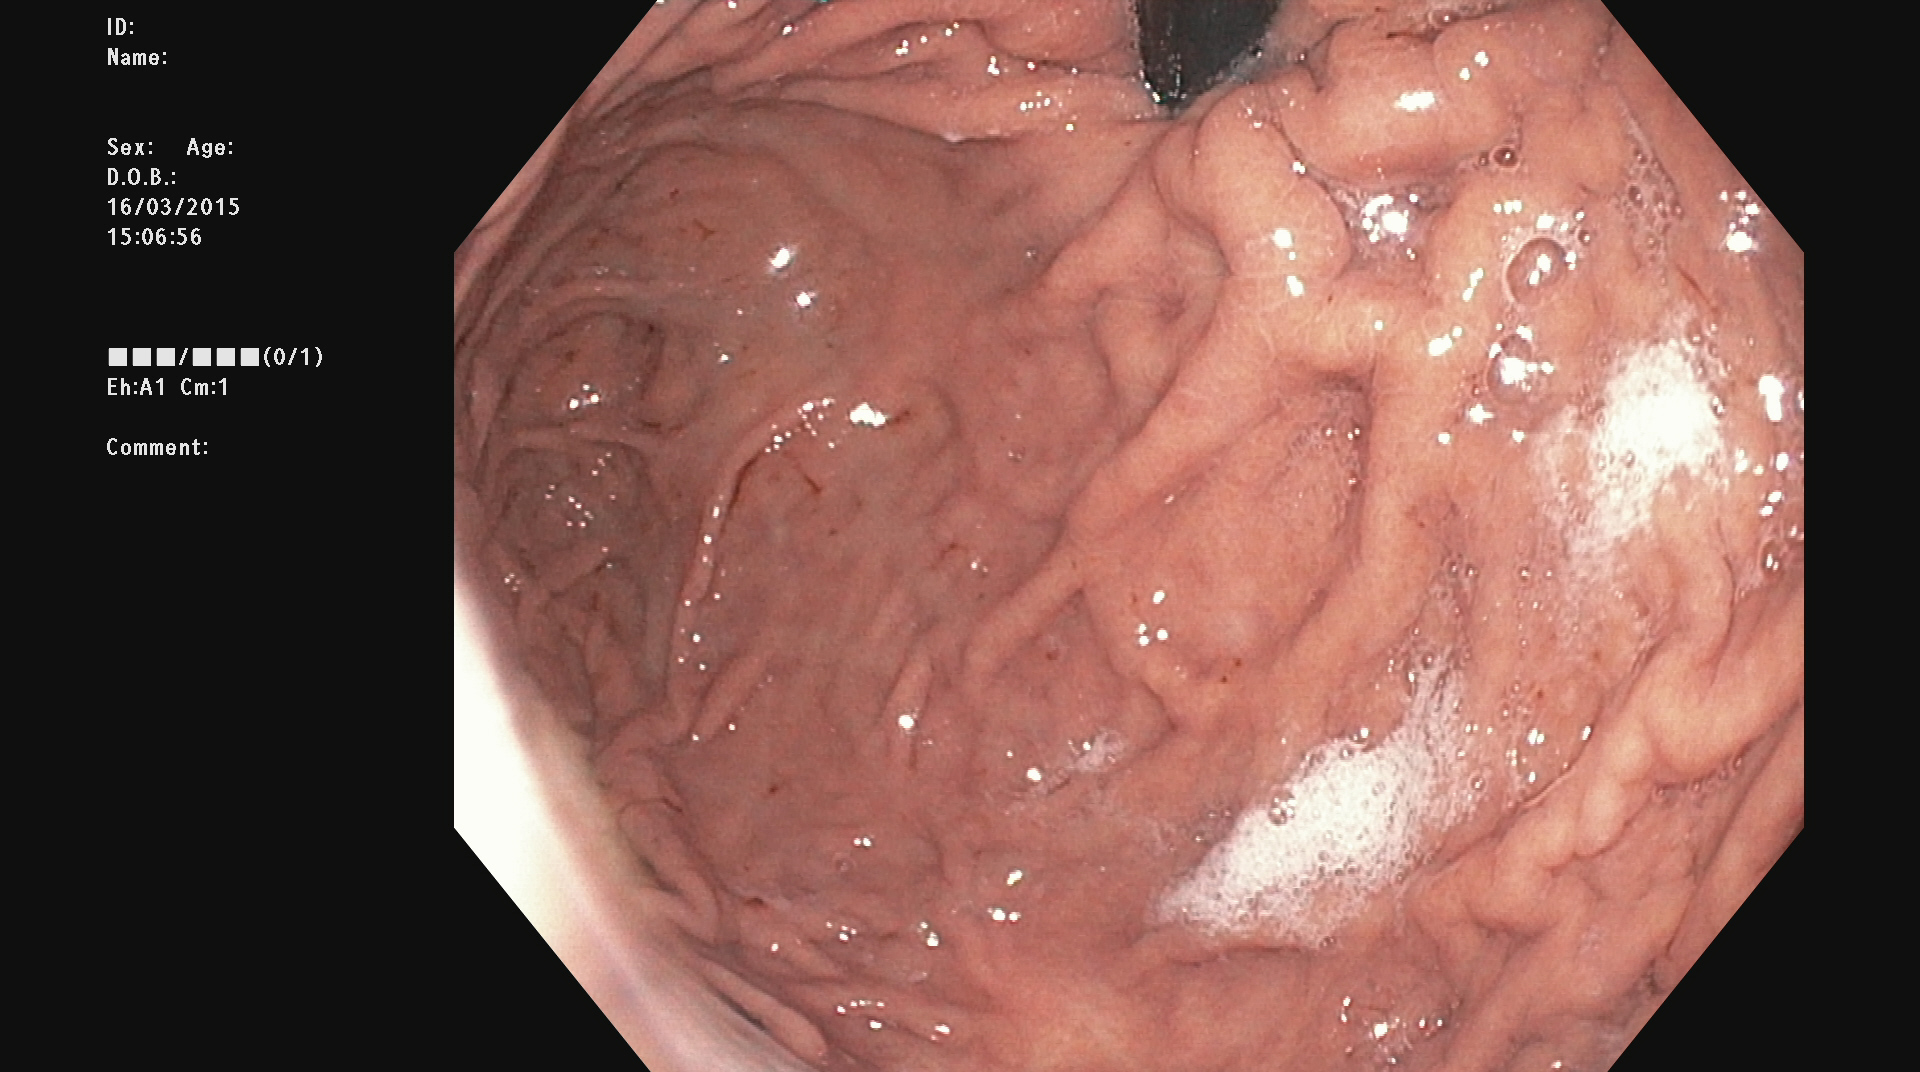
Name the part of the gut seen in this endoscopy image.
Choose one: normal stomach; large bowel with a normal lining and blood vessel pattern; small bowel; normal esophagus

normal stomach